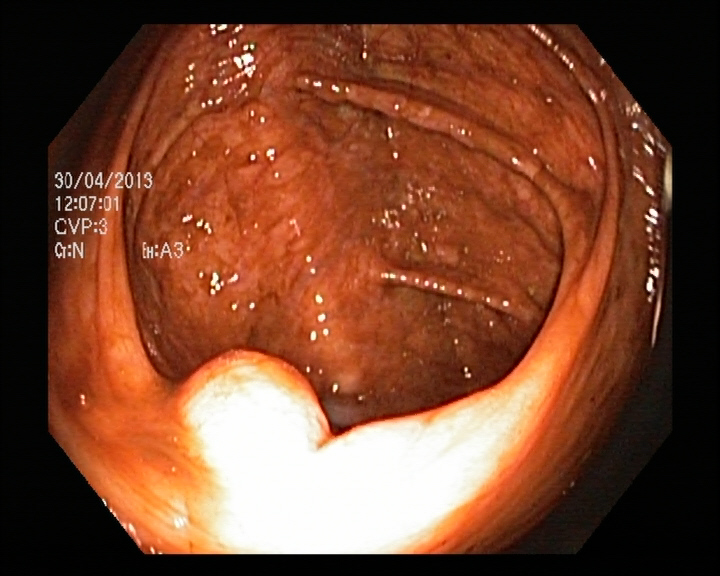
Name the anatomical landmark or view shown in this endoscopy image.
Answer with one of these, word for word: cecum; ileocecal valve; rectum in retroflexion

ileocecal valve